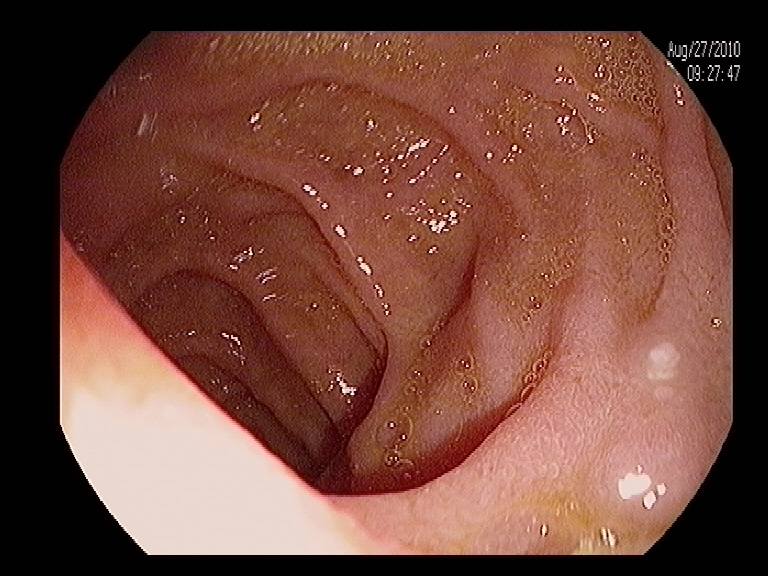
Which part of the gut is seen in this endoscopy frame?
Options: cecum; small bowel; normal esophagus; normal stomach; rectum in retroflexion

small bowel